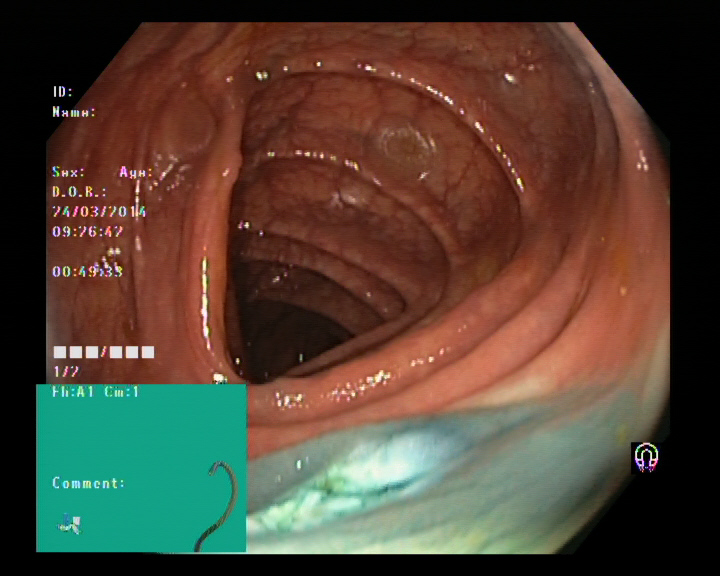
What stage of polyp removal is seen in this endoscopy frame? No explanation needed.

dyed resection margin (post-polypectomy)